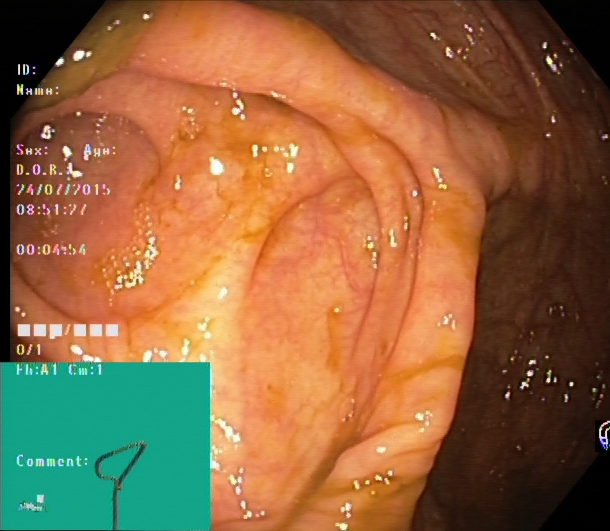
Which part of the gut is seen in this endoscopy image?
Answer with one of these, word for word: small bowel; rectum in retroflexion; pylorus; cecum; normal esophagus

cecum